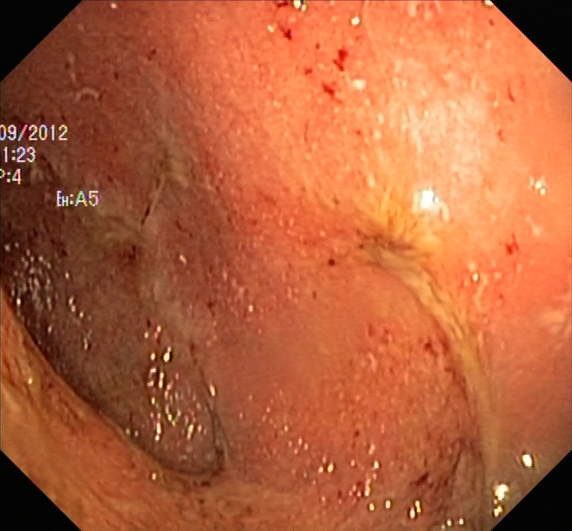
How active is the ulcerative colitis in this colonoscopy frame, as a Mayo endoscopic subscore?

ulcerative colitis, Mayo endoscopic subscore 2